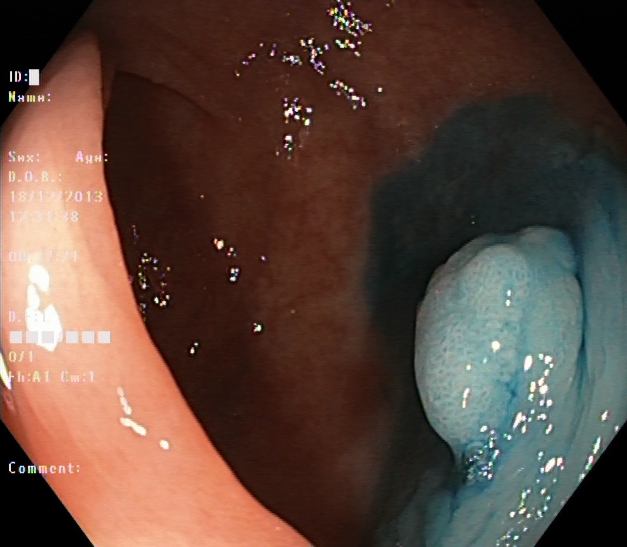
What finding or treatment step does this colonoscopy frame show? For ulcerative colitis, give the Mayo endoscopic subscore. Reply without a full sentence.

dyed and lifted polyp (pre-resection)